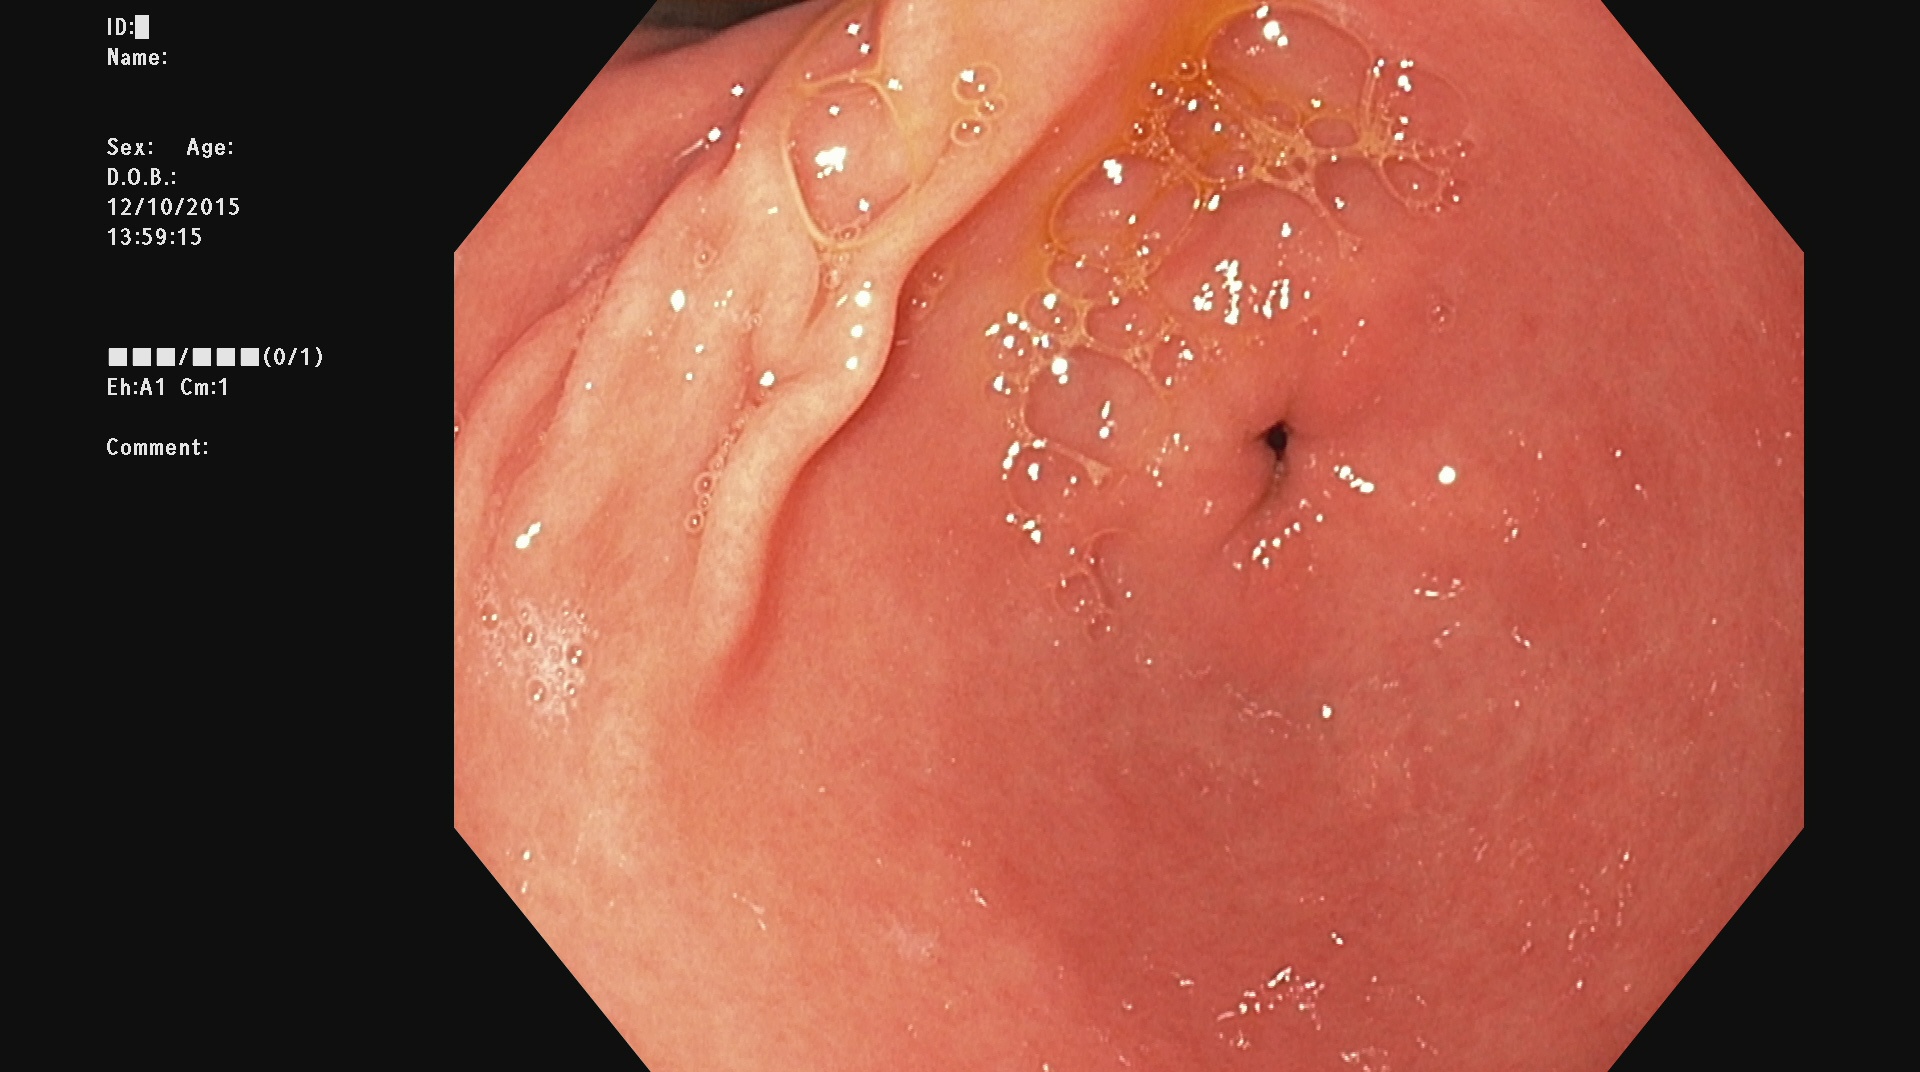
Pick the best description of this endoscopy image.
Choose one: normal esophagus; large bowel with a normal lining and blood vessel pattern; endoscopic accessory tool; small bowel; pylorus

pylorus